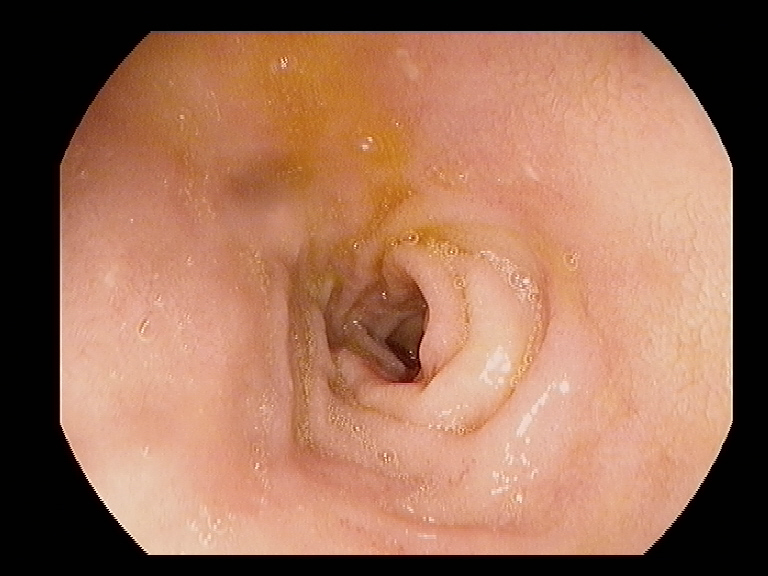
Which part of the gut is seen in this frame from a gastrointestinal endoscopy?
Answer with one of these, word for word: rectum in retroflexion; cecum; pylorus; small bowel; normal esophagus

small bowel